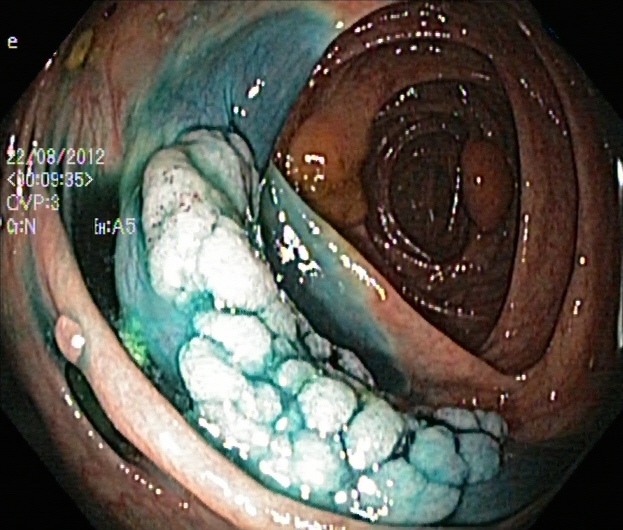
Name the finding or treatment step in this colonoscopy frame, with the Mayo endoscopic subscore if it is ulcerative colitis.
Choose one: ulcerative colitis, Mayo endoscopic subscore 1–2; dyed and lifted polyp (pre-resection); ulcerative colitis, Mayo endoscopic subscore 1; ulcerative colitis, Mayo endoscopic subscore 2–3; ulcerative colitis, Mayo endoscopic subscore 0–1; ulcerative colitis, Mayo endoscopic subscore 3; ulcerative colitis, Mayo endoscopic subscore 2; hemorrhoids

dyed and lifted polyp (pre-resection)